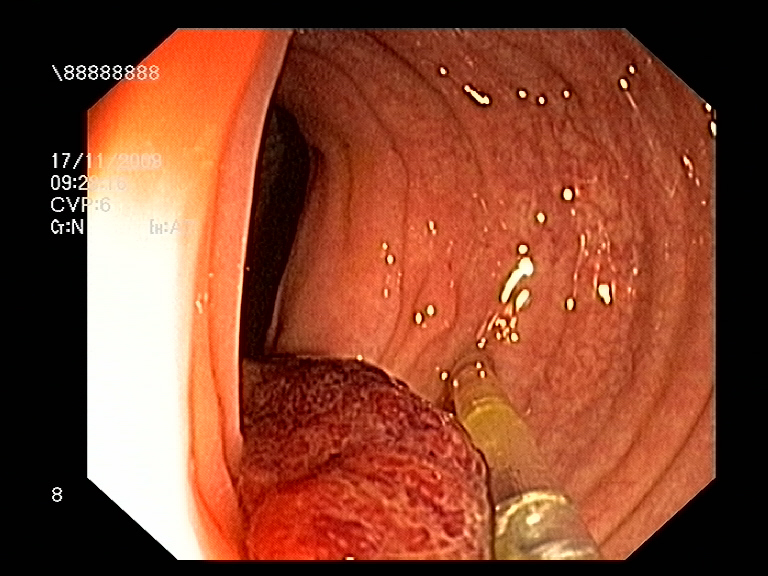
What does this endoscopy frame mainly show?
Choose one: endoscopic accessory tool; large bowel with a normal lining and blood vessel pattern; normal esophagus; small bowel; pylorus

endoscopic accessory tool